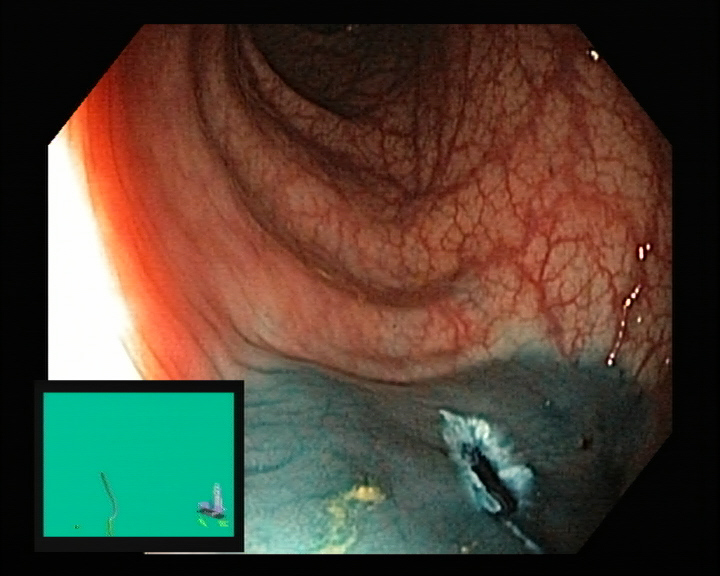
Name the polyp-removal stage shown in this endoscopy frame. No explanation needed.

dyed resection margin (post-polypectomy)